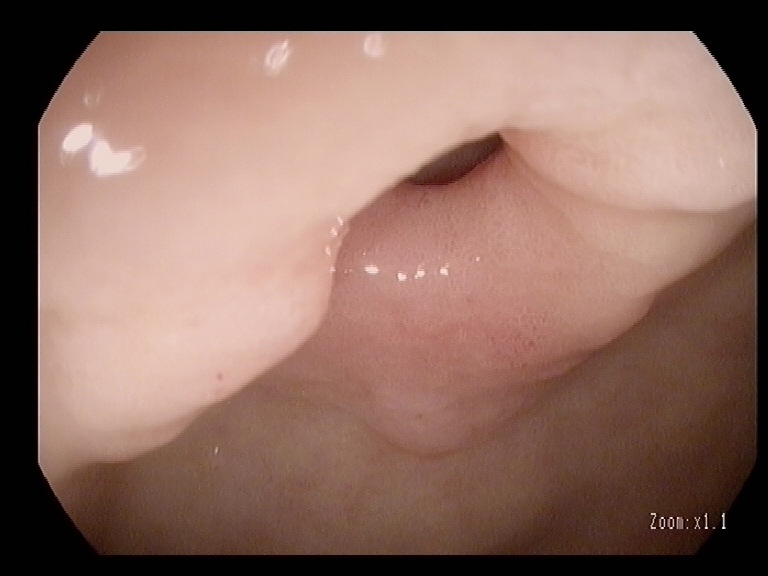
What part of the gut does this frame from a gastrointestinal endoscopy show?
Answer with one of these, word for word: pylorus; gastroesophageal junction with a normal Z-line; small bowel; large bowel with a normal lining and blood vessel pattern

pylorus